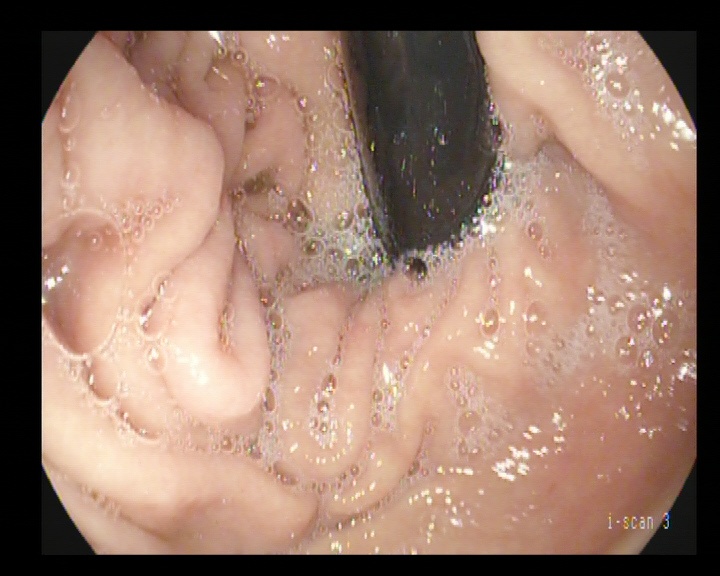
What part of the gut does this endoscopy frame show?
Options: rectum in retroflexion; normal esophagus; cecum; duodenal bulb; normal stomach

normal stomach